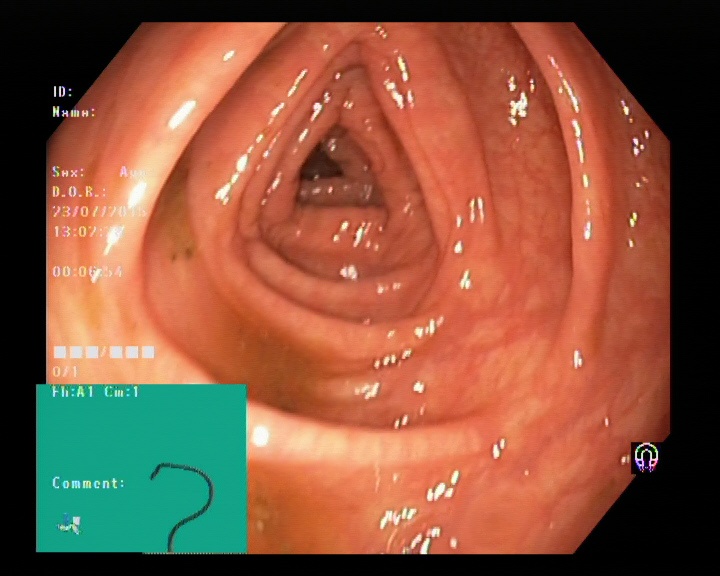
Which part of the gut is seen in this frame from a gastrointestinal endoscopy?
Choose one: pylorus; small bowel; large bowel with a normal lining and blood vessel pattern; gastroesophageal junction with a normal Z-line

large bowel with a normal lining and blood vessel pattern